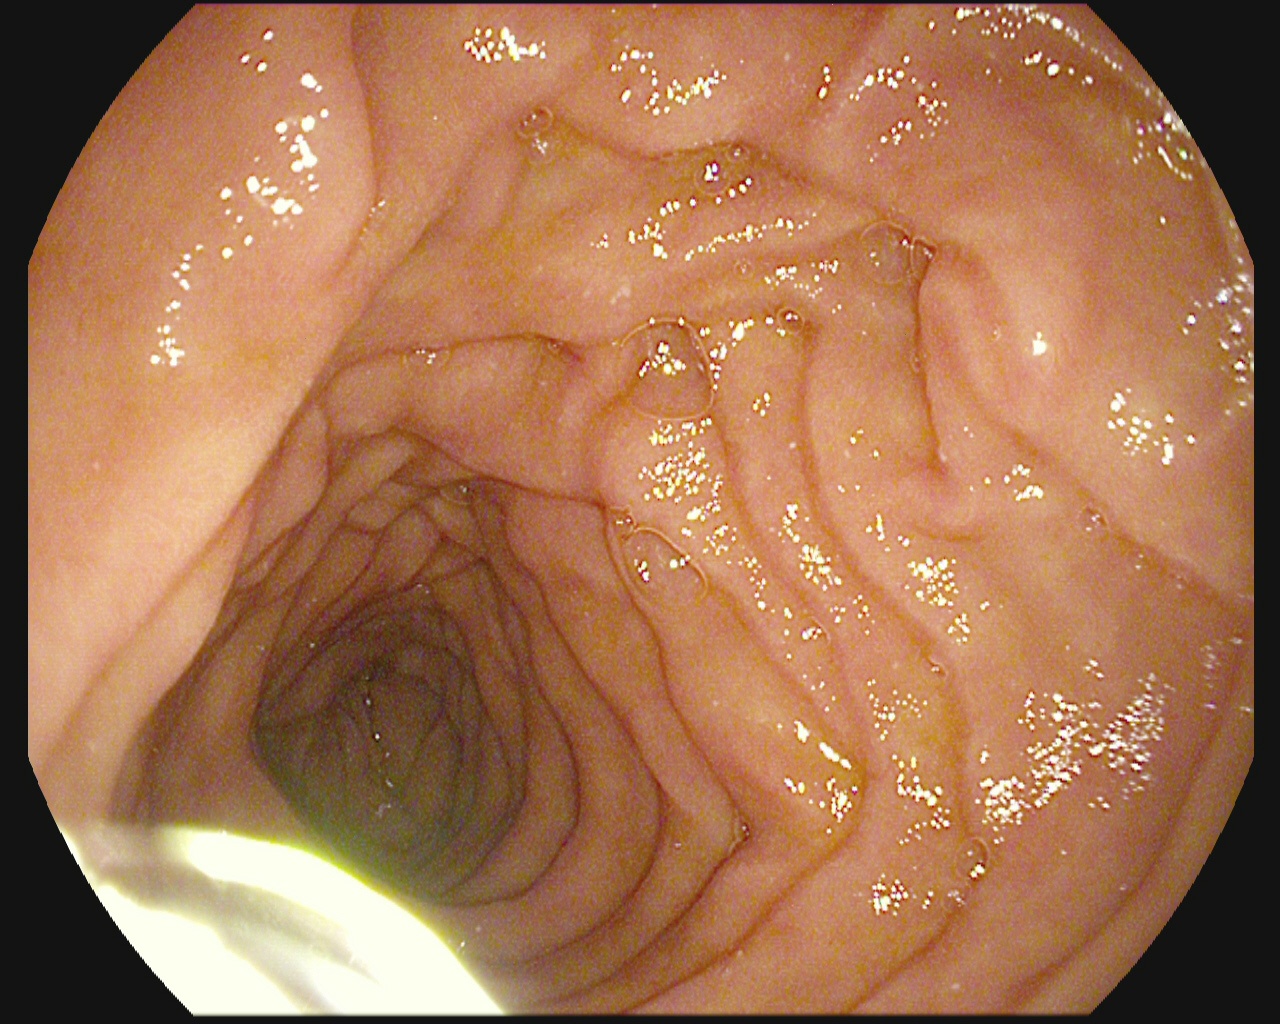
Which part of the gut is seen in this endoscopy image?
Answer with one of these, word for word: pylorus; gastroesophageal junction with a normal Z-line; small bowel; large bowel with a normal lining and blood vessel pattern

small bowel